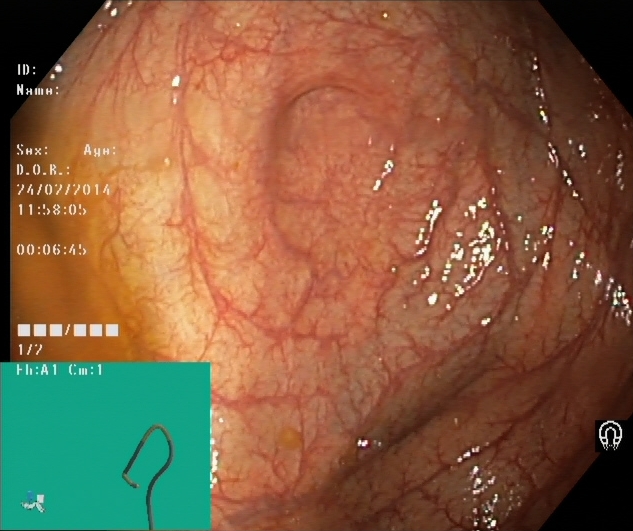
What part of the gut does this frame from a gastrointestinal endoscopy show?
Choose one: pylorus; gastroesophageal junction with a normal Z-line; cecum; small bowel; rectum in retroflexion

cecum